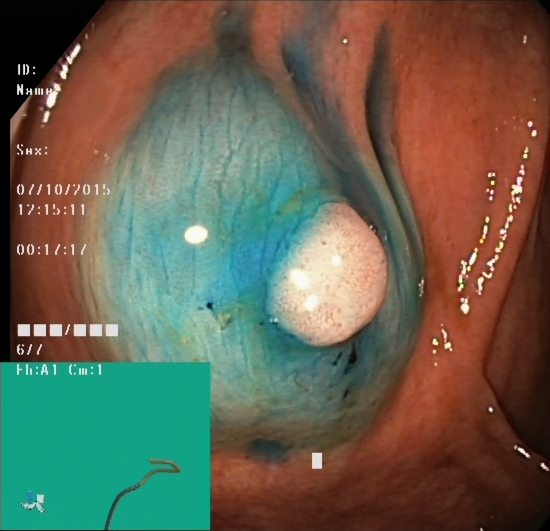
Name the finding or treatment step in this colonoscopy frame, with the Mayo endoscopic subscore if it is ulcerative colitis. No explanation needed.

dyed and lifted polyp (pre-resection)